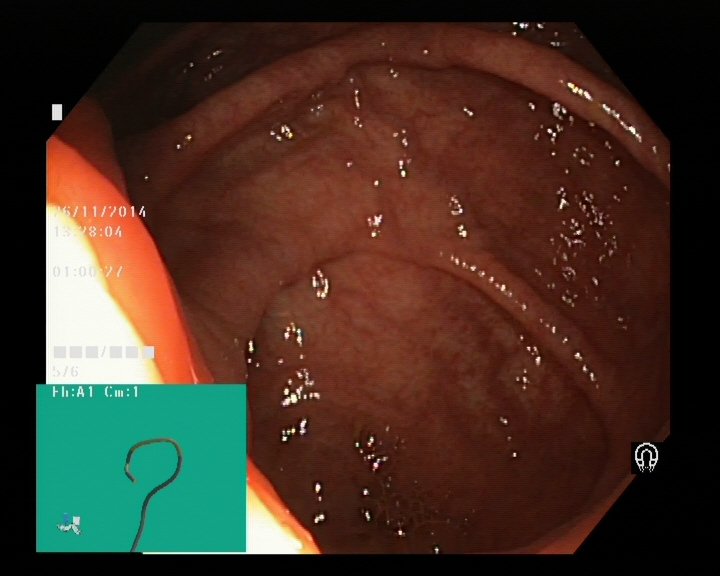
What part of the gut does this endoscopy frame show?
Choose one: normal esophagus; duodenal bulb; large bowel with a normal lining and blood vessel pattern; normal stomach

large bowel with a normal lining and blood vessel pattern